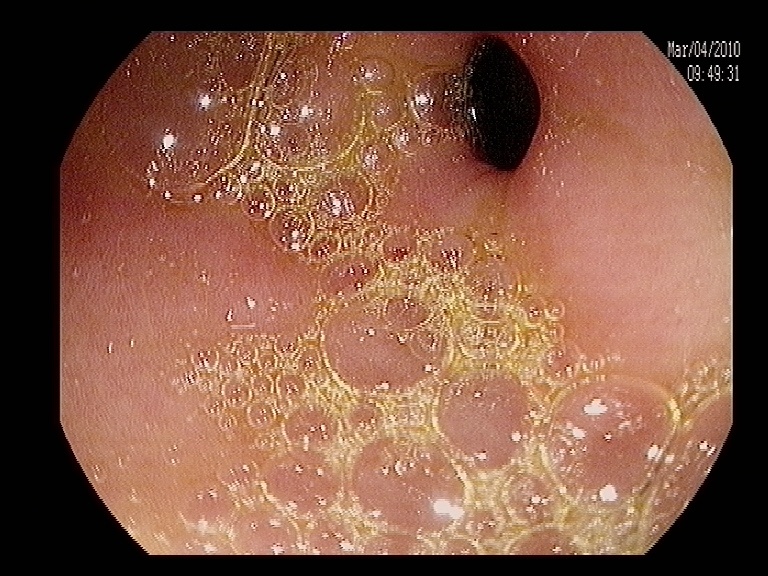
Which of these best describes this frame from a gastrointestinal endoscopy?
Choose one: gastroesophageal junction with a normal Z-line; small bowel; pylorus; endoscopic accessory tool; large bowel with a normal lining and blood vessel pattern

pylorus